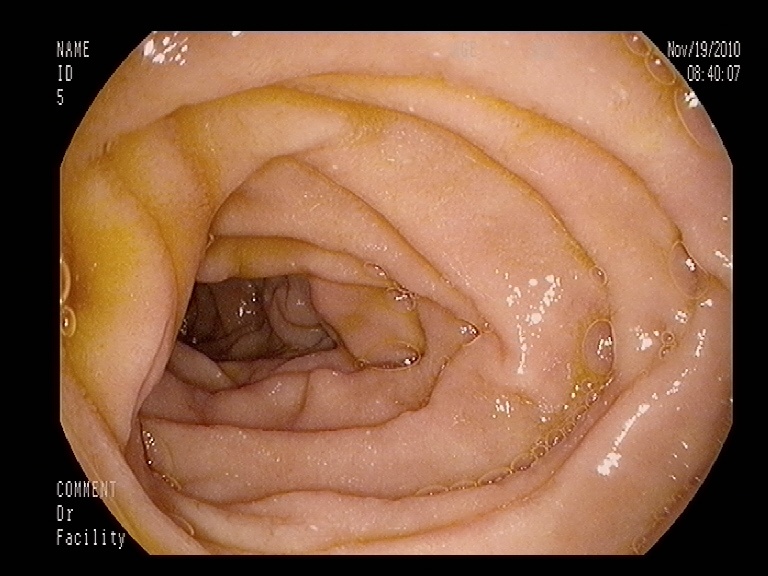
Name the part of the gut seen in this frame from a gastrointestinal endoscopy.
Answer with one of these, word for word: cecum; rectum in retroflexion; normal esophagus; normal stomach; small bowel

small bowel